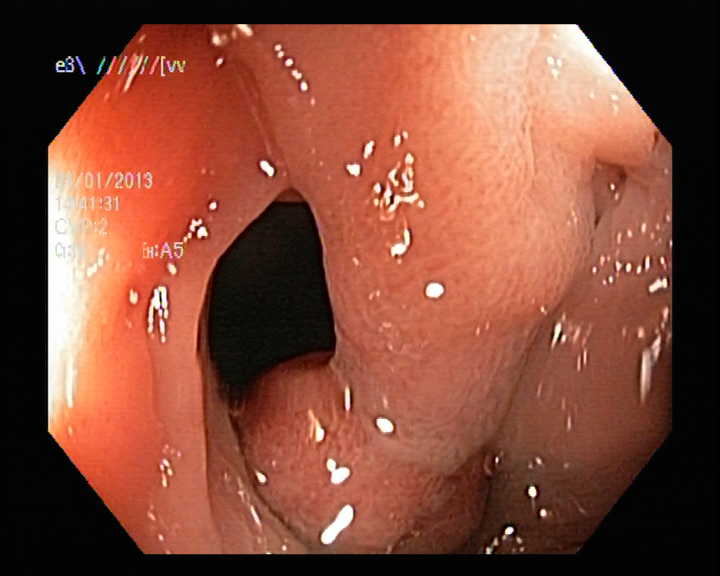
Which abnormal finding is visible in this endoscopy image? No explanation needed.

colon polyp